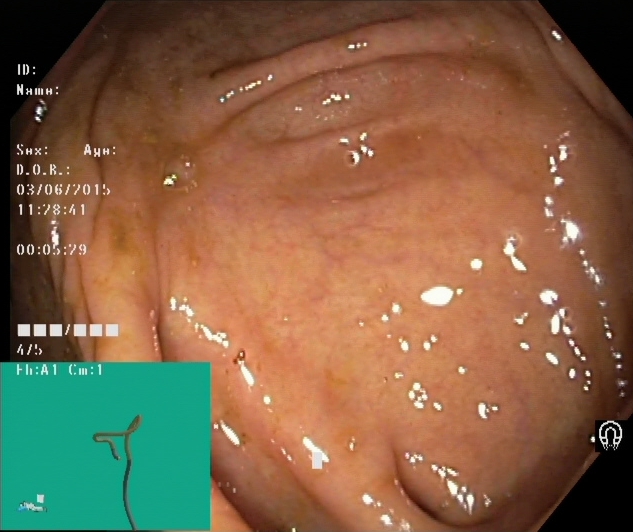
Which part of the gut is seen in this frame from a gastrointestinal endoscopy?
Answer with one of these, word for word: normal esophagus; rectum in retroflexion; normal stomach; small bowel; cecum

cecum